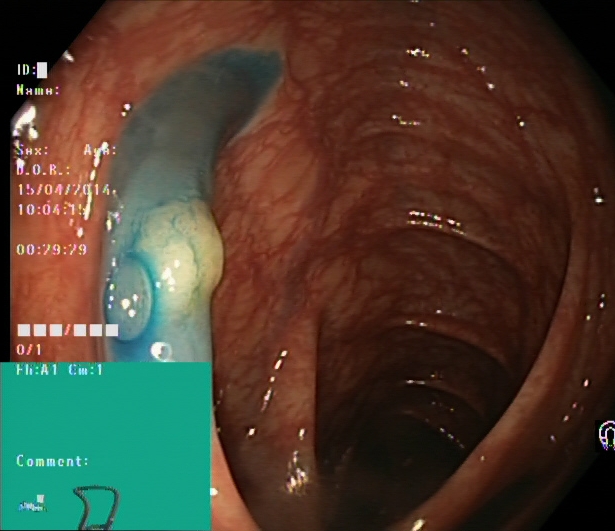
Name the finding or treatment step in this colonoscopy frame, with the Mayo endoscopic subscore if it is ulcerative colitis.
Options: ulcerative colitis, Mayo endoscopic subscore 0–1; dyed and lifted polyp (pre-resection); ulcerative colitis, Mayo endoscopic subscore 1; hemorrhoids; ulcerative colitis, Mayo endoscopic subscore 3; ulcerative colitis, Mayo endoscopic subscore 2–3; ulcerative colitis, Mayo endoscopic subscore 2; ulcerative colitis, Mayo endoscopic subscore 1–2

dyed and lifted polyp (pre-resection)